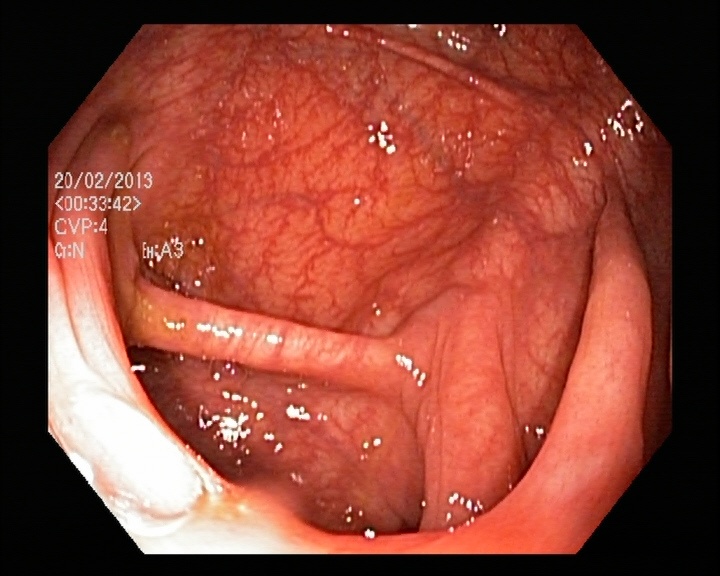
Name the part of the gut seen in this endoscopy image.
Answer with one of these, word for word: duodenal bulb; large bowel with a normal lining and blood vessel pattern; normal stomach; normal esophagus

large bowel with a normal lining and blood vessel pattern